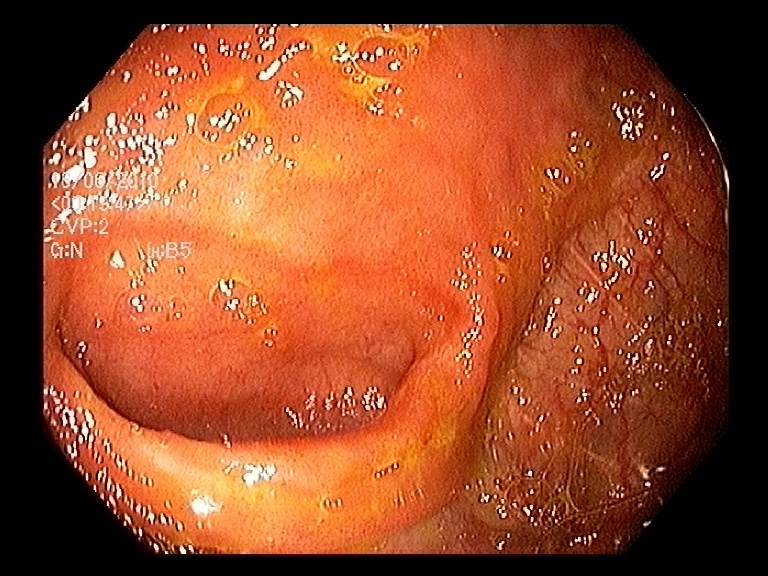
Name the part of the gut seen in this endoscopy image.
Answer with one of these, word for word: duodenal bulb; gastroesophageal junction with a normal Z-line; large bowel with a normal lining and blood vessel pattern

large bowel with a normal lining and blood vessel pattern